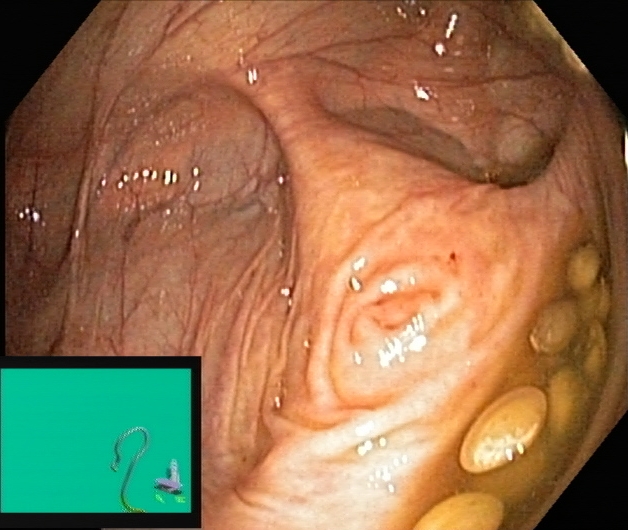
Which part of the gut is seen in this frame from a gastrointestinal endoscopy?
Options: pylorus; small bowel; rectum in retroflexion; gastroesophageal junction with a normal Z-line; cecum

cecum